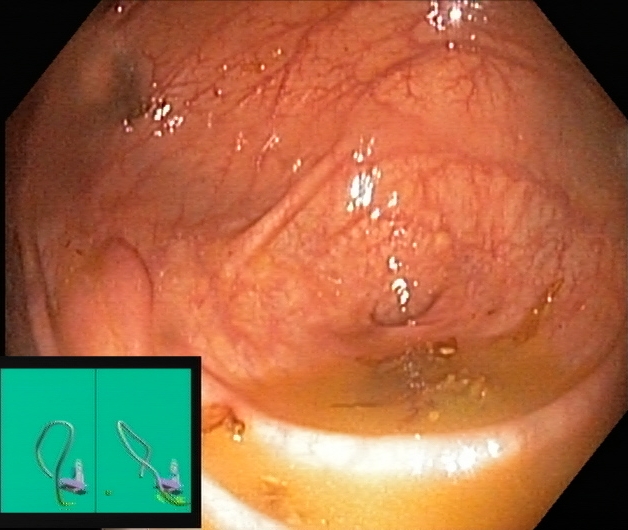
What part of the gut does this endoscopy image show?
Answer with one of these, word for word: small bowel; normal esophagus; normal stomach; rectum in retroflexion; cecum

cecum